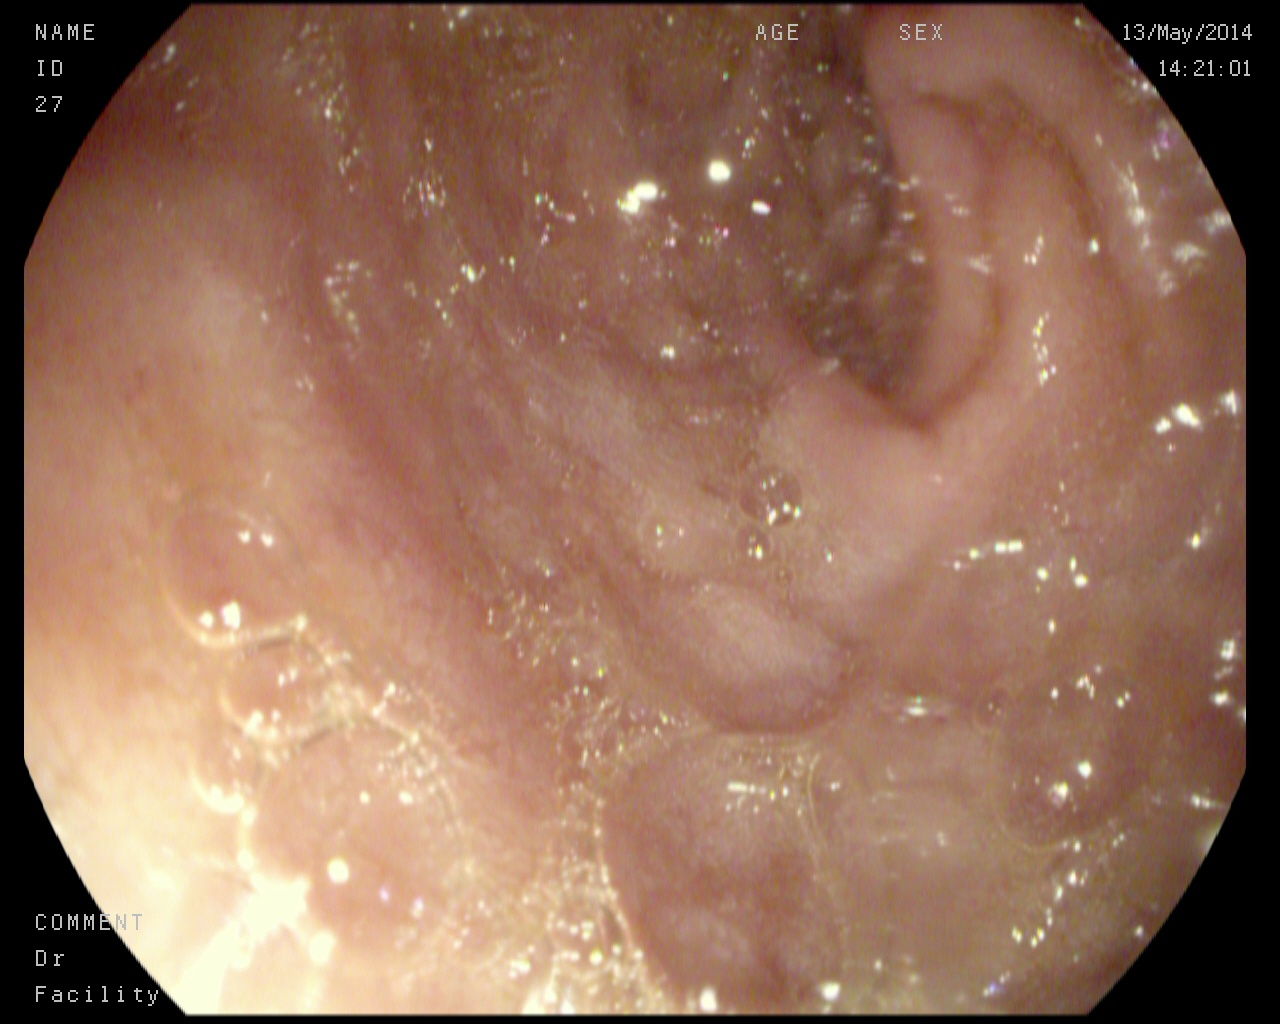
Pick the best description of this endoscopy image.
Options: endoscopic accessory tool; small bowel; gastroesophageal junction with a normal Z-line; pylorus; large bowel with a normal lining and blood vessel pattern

small bowel